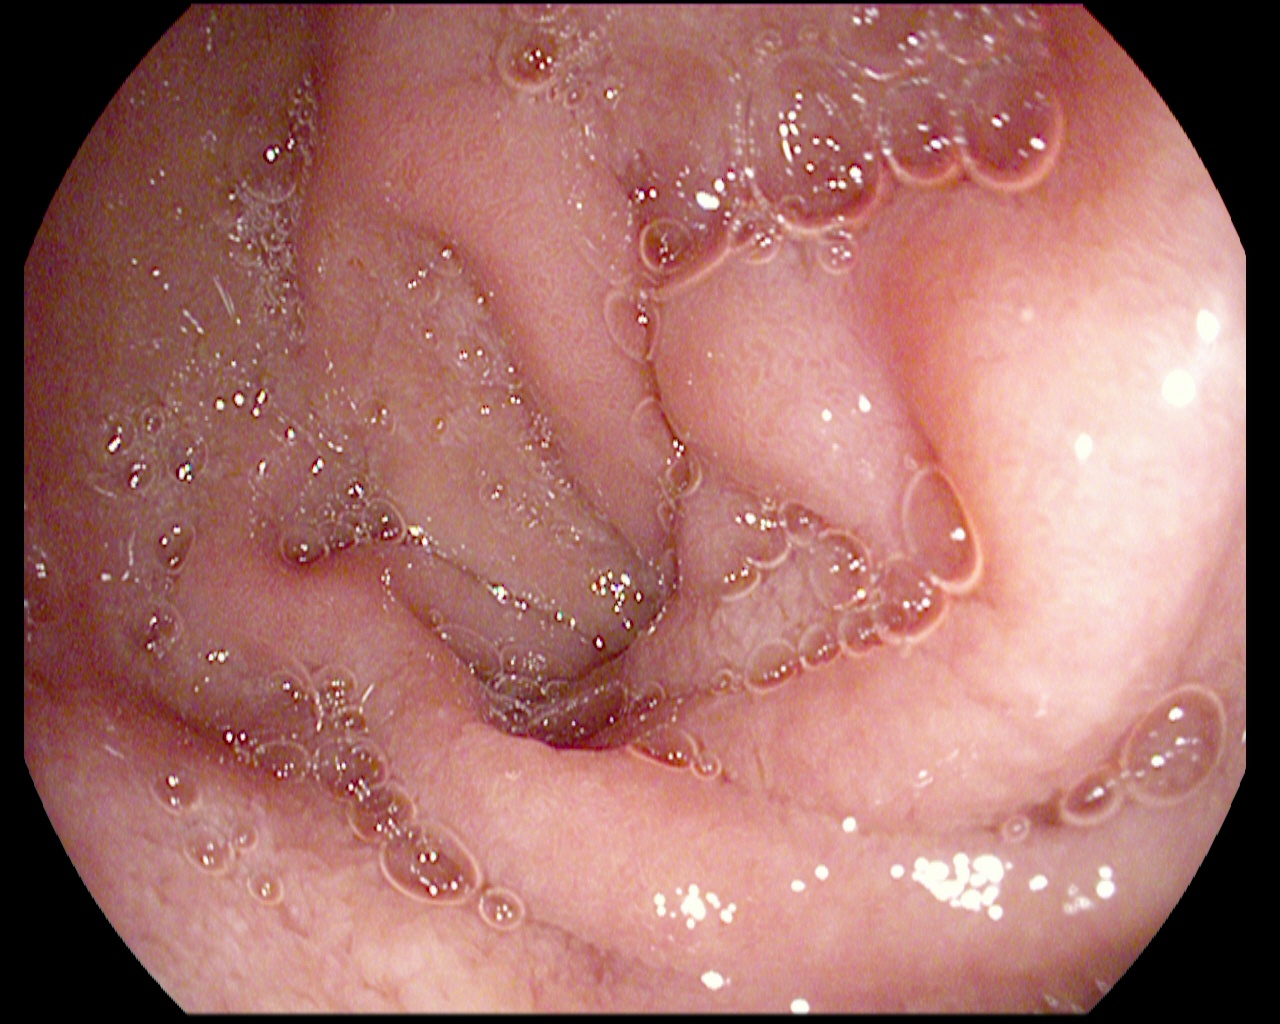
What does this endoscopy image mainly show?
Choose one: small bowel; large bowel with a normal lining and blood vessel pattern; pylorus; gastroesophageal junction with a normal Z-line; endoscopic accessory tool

small bowel